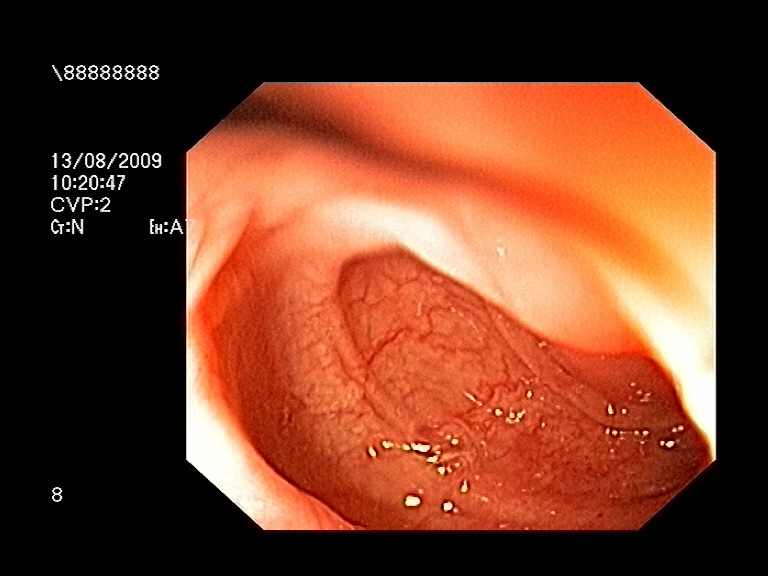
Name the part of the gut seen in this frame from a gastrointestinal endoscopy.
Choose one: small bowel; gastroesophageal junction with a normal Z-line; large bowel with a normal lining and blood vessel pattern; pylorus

large bowel with a normal lining and blood vessel pattern